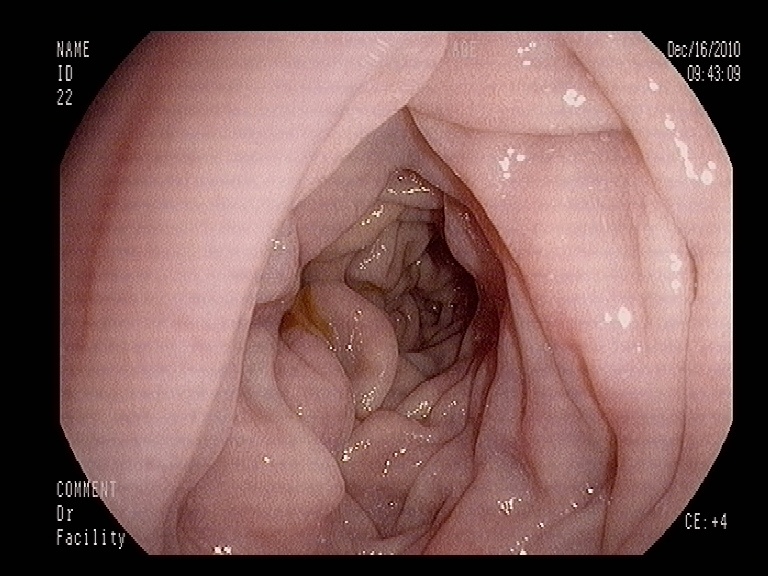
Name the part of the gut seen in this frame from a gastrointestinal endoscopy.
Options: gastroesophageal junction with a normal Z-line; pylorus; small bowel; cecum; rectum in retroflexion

small bowel